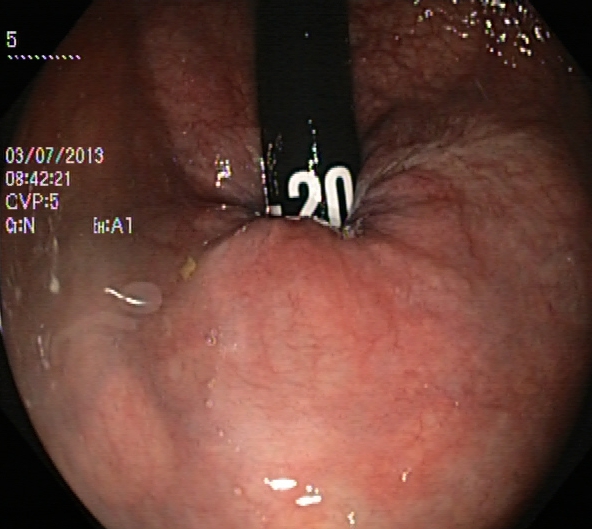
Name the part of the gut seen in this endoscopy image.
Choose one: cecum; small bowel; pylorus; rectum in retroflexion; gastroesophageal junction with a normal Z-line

rectum in retroflexion